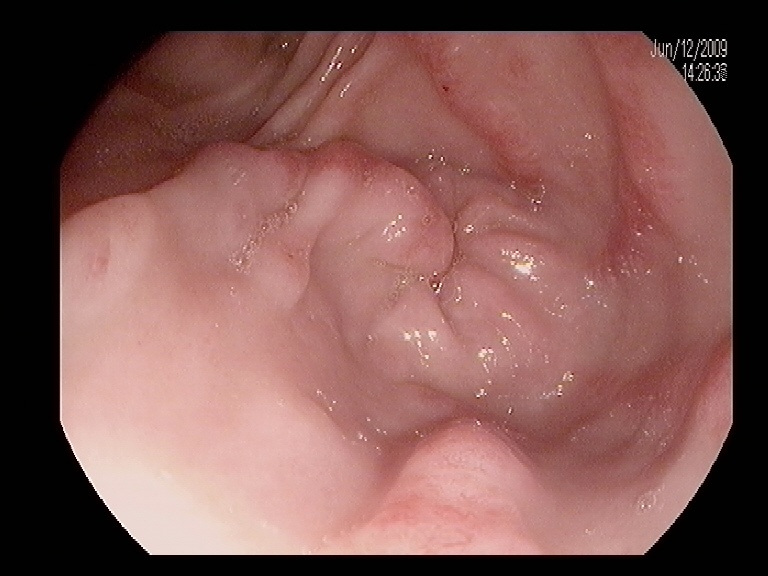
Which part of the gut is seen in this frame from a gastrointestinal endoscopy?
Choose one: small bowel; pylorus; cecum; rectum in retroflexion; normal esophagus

pylorus